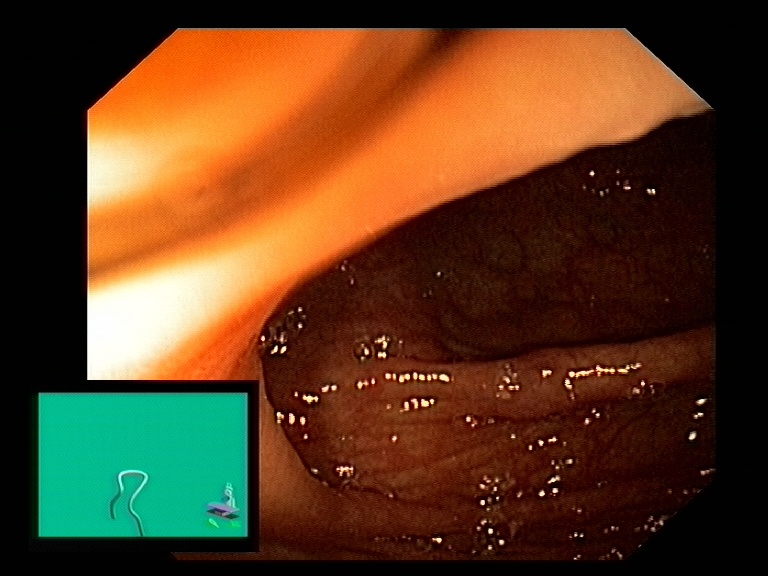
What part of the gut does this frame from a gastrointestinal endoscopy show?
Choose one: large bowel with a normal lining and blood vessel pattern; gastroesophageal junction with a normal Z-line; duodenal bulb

large bowel with a normal lining and blood vessel pattern